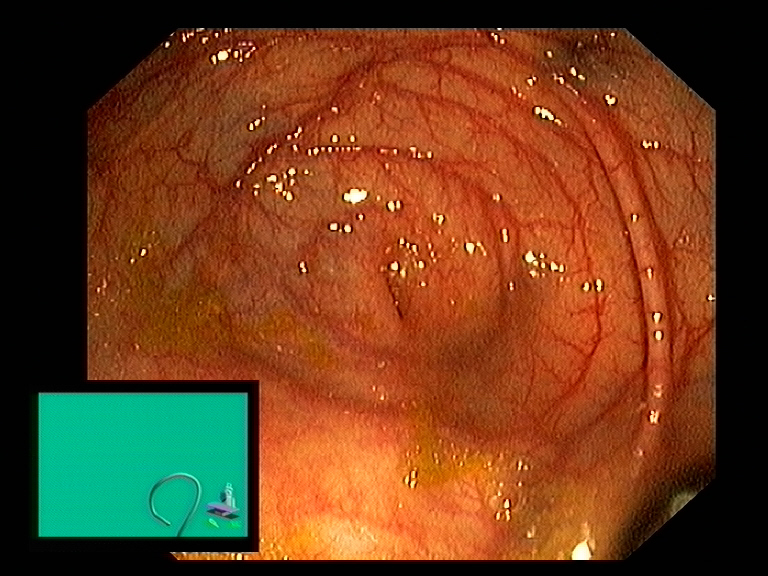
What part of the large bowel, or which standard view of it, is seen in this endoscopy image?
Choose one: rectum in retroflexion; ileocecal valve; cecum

cecum